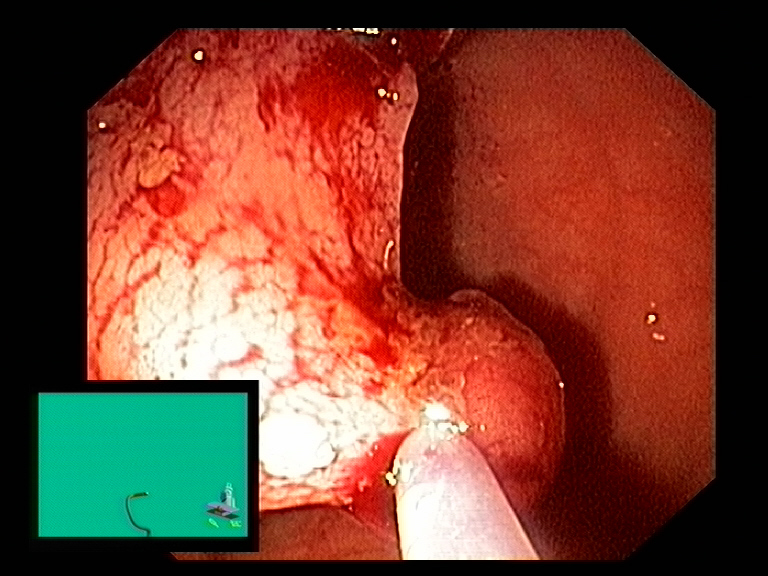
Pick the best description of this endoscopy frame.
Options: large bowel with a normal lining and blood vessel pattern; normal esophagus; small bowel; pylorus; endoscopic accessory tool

endoscopic accessory tool